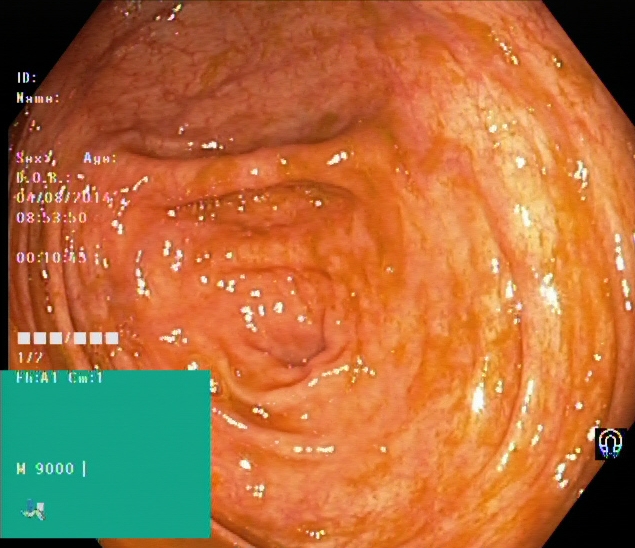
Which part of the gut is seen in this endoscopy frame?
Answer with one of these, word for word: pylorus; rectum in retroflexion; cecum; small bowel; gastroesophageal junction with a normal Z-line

cecum